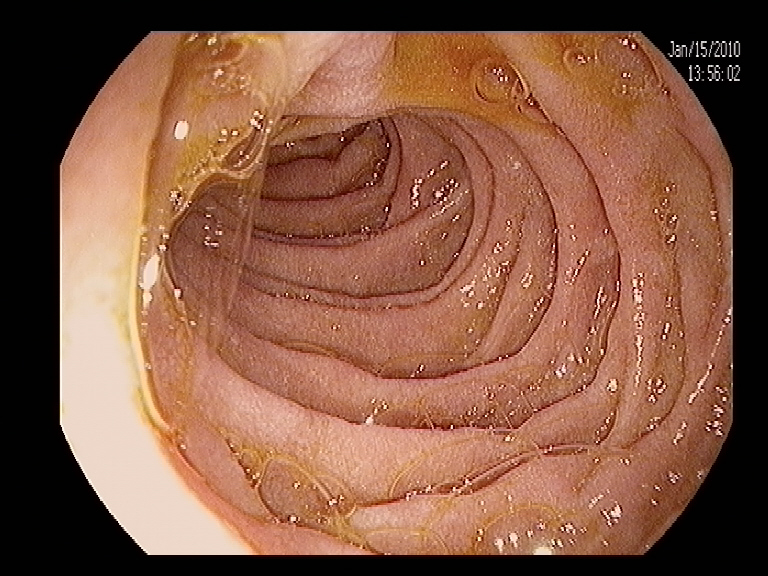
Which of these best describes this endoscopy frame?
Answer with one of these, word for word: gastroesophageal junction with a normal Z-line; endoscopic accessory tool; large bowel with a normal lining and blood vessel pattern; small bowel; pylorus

small bowel